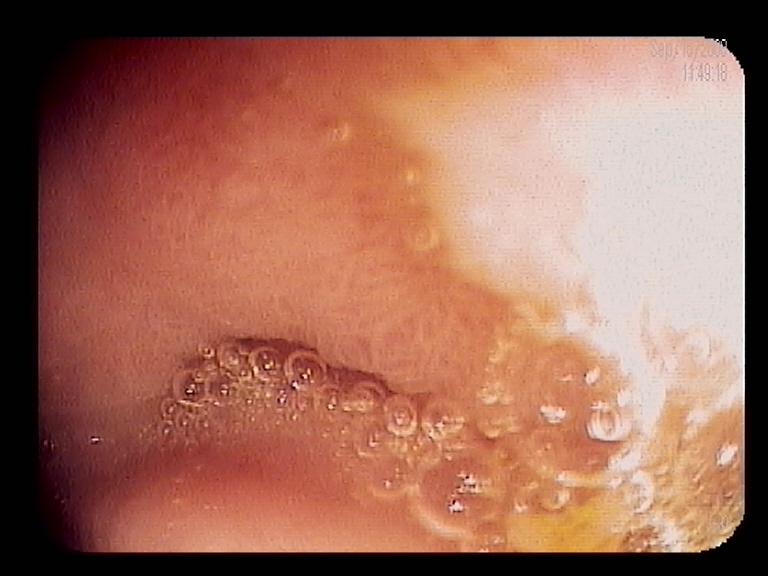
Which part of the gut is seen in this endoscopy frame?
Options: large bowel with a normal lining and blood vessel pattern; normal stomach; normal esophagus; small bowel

small bowel